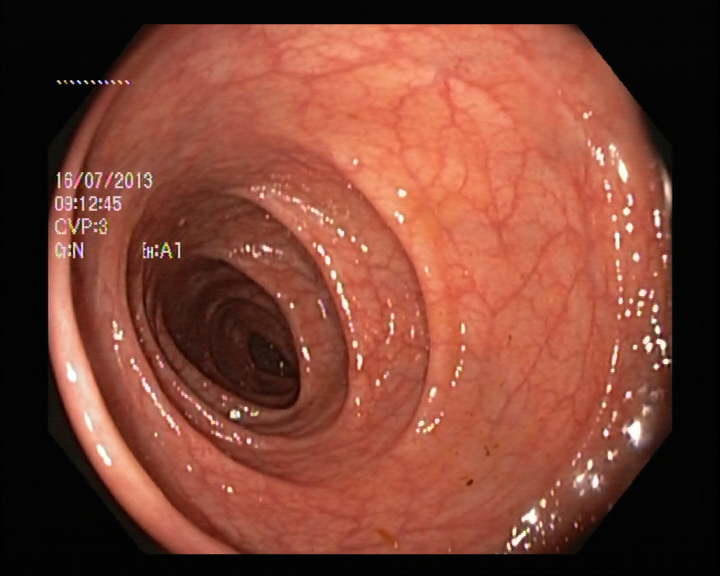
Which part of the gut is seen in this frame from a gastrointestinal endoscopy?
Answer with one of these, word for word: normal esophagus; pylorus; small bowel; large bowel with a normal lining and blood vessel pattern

large bowel with a normal lining and blood vessel pattern